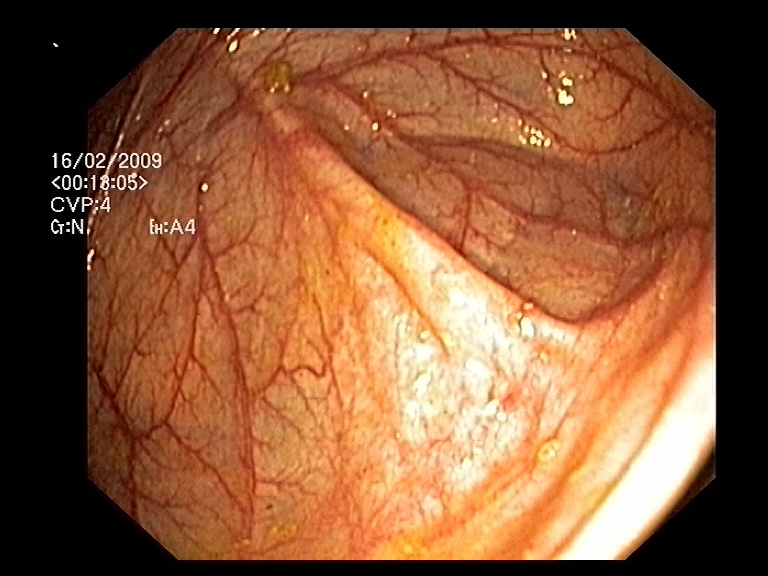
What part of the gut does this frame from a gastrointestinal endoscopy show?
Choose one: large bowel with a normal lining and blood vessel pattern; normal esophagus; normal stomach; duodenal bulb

large bowel with a normal lining and blood vessel pattern